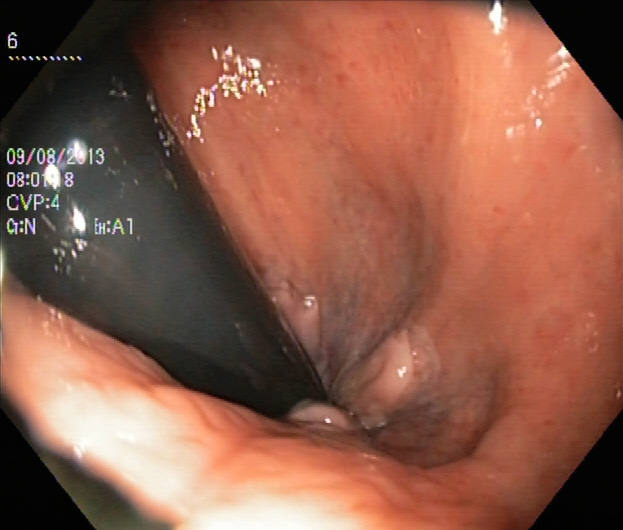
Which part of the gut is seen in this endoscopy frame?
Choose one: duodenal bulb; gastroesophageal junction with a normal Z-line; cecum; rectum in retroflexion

rectum in retroflexion